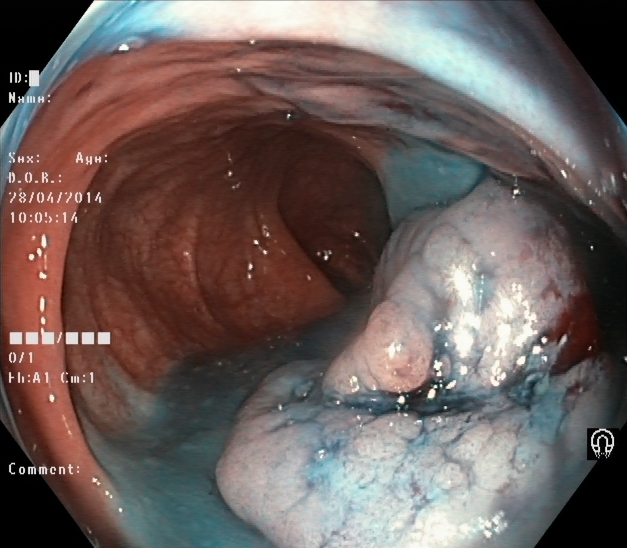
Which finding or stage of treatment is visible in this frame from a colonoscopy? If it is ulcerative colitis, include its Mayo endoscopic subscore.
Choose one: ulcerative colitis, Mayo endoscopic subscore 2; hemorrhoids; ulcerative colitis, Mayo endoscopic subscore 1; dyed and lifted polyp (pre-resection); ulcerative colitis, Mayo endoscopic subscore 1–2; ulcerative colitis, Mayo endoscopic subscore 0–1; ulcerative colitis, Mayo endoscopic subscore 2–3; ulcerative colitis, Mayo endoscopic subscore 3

dyed and lifted polyp (pre-resection)